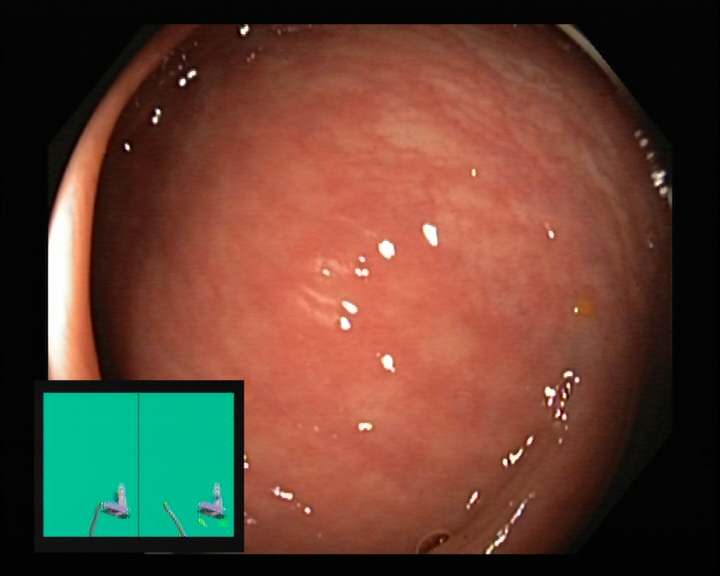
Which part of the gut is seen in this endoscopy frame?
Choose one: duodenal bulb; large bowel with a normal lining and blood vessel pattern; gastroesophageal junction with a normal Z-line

large bowel with a normal lining and blood vessel pattern